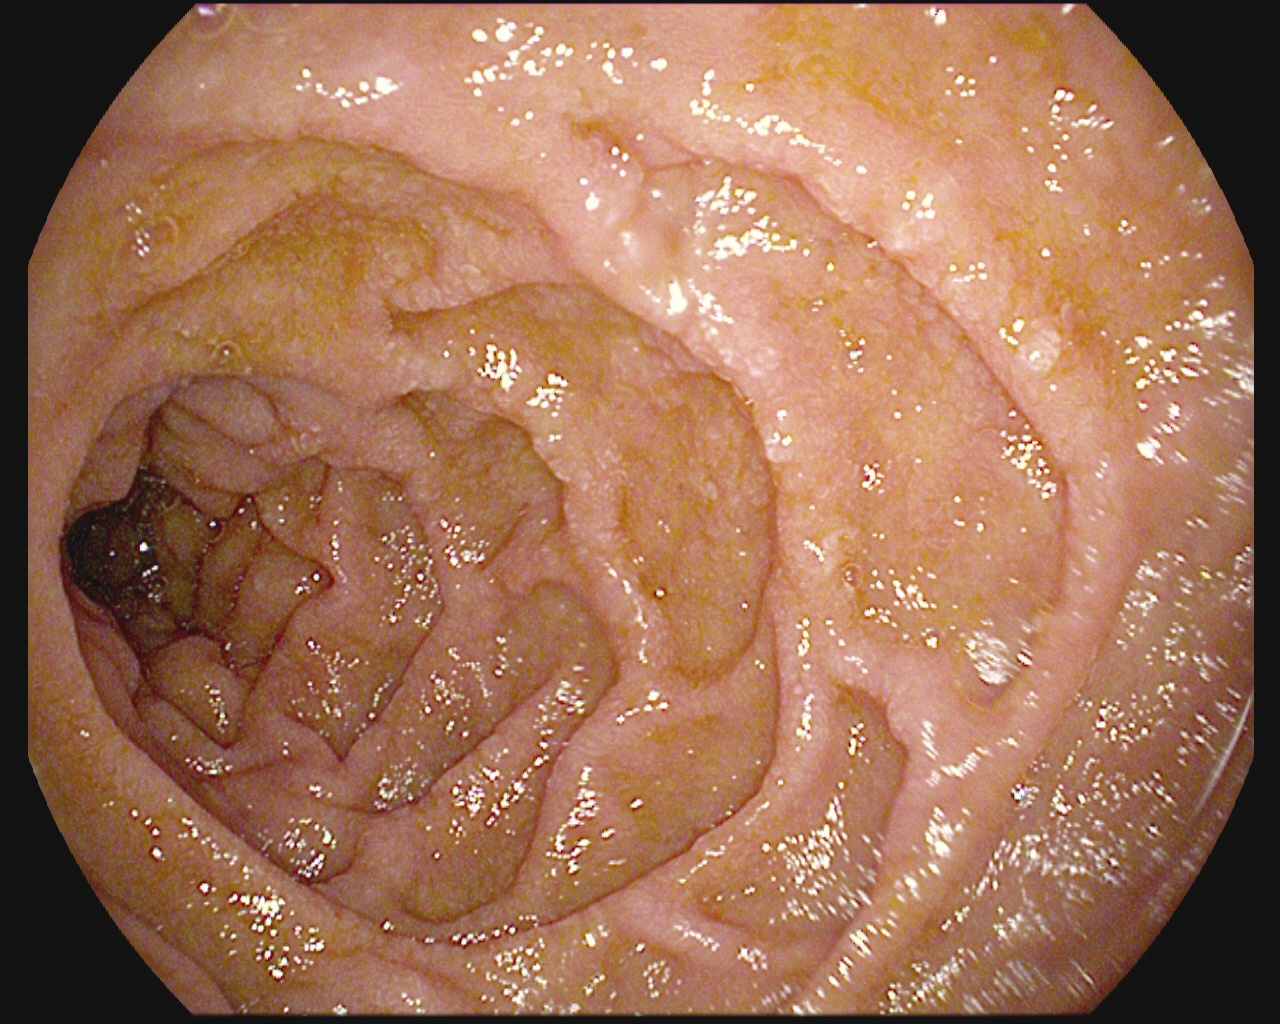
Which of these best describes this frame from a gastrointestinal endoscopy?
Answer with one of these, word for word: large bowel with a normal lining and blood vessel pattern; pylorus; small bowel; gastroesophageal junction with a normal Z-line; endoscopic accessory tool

small bowel